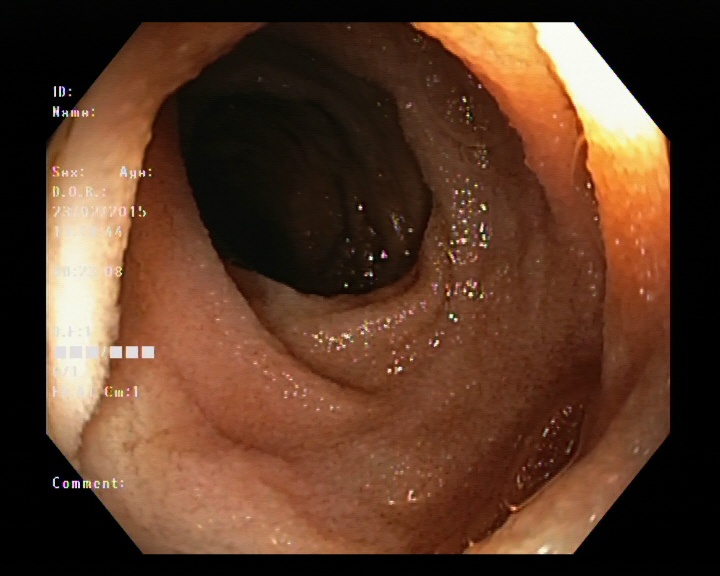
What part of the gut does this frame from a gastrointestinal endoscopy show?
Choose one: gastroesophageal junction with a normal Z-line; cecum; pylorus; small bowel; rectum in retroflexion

small bowel